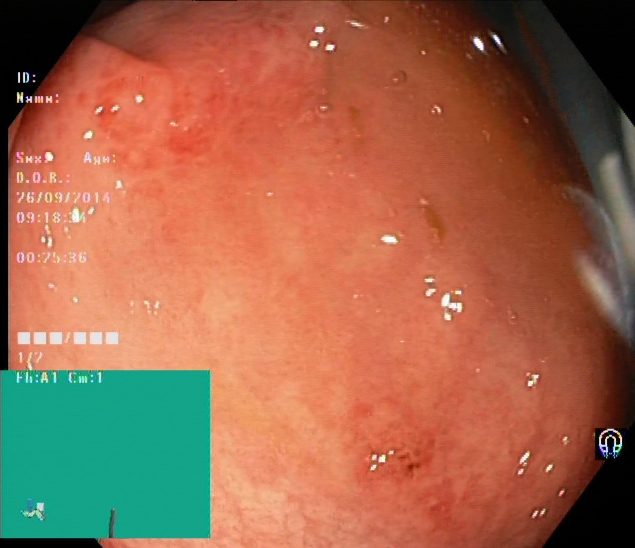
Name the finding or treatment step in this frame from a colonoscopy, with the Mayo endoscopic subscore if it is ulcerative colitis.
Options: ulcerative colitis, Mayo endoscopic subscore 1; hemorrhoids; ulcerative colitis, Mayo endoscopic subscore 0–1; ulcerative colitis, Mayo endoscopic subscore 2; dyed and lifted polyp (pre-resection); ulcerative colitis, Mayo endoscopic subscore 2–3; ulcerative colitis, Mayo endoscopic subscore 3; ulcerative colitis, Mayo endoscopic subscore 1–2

ulcerative colitis, Mayo endoscopic subscore 1